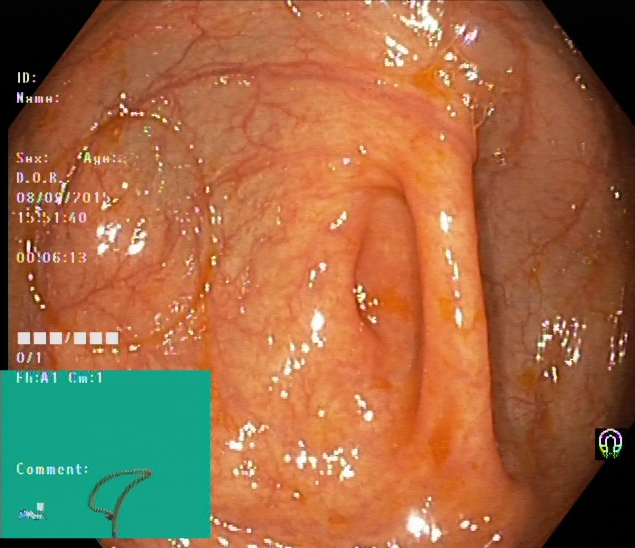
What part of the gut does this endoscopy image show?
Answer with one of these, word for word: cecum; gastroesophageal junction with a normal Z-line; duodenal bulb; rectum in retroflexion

cecum